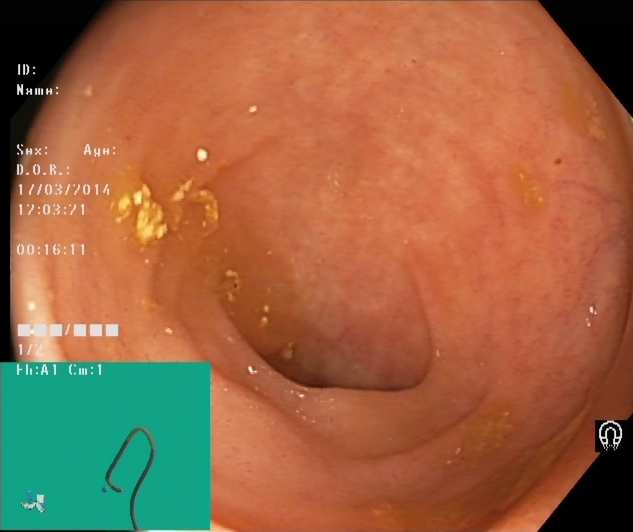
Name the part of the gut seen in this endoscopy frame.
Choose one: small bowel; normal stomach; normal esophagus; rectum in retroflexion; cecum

cecum